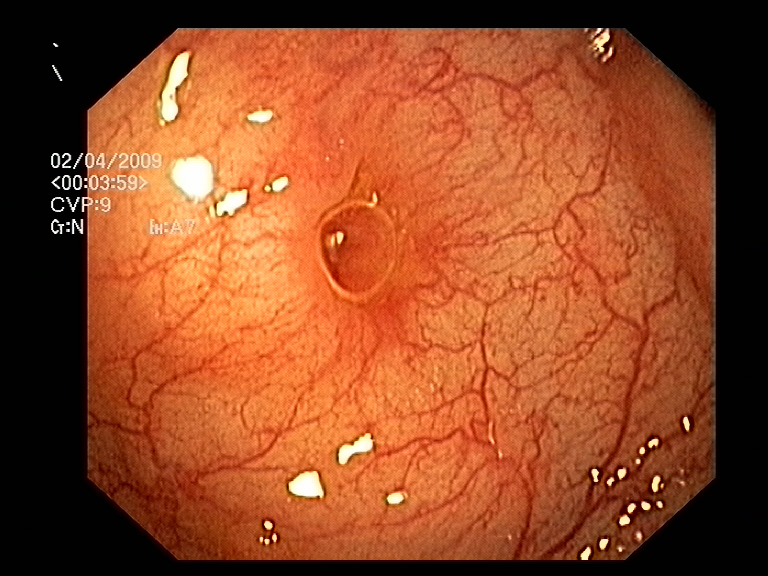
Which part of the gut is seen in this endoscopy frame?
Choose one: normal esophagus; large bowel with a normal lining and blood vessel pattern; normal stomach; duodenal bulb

large bowel with a normal lining and blood vessel pattern